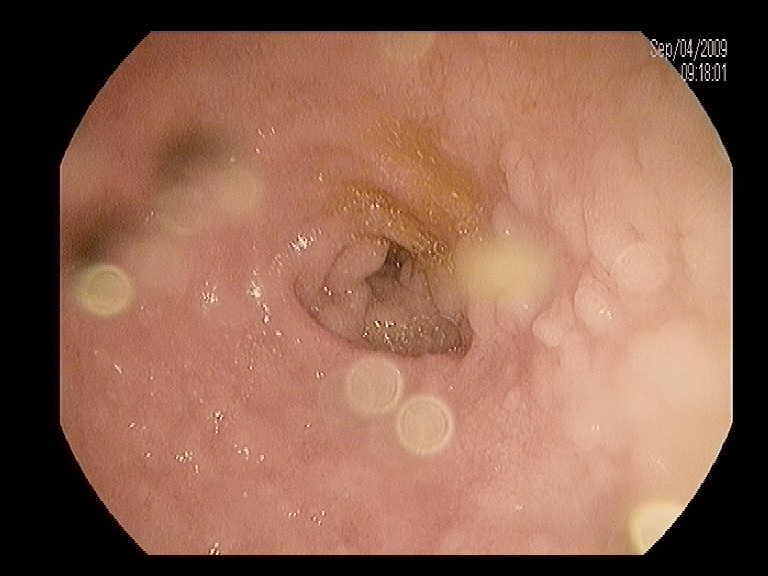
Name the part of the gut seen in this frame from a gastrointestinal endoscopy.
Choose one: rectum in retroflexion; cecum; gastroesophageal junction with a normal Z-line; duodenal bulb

duodenal bulb